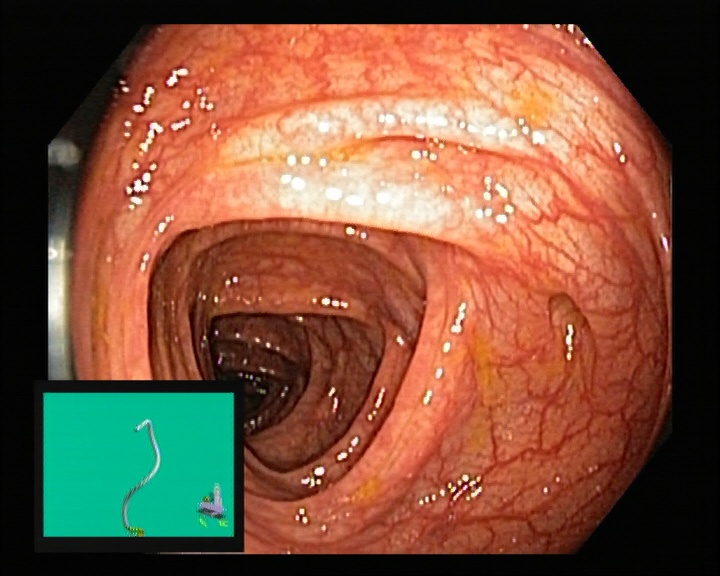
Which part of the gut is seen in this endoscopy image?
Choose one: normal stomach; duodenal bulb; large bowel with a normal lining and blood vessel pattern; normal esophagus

large bowel with a normal lining and blood vessel pattern